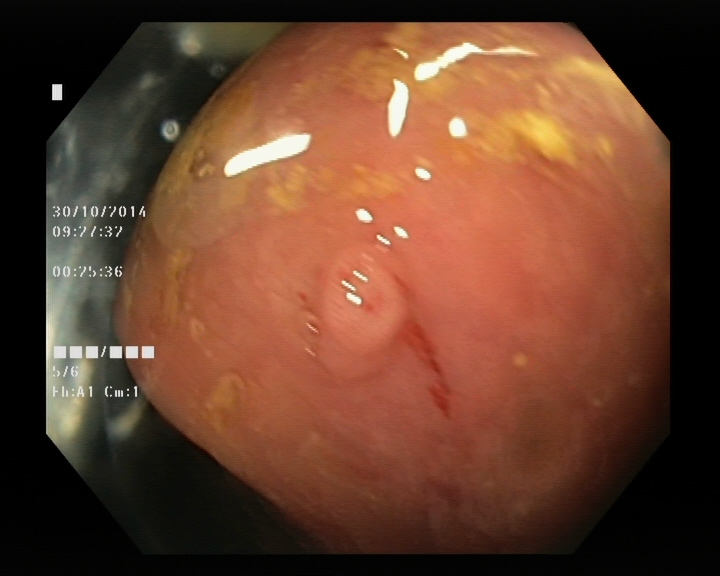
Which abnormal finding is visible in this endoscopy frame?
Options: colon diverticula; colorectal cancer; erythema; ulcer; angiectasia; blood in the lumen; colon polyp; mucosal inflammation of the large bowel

colon polyp